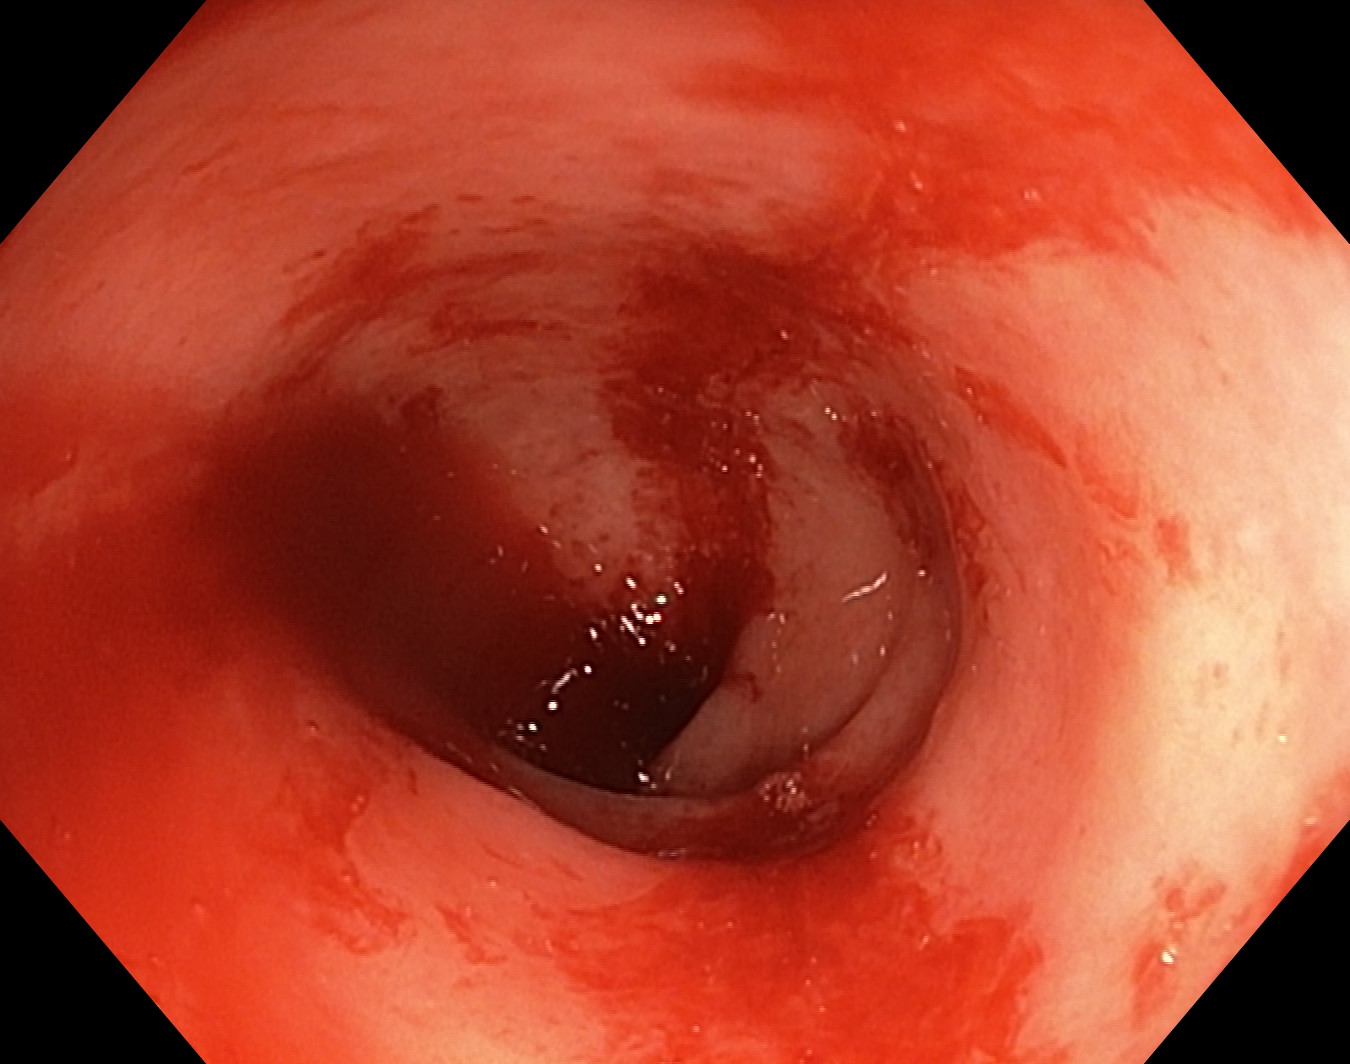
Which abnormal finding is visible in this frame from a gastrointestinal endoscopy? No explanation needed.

blood in the lumen